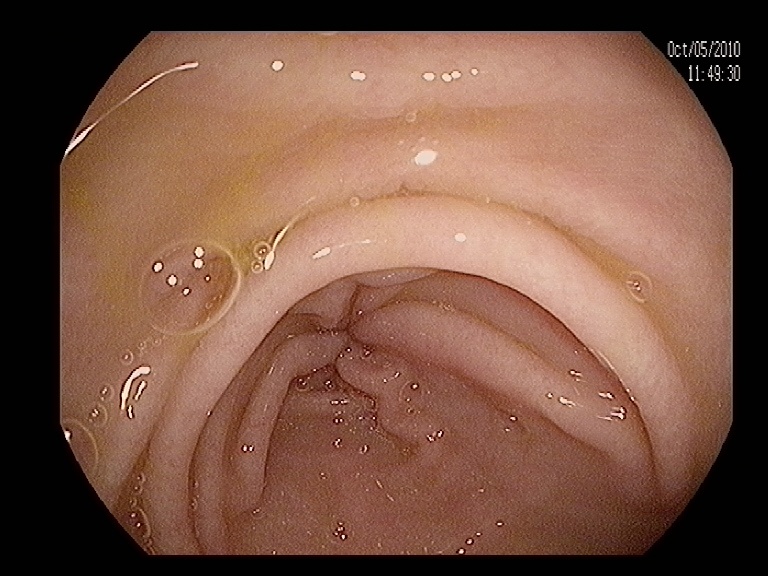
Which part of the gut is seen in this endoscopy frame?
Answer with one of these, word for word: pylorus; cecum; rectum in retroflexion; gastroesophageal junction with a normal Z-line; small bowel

pylorus